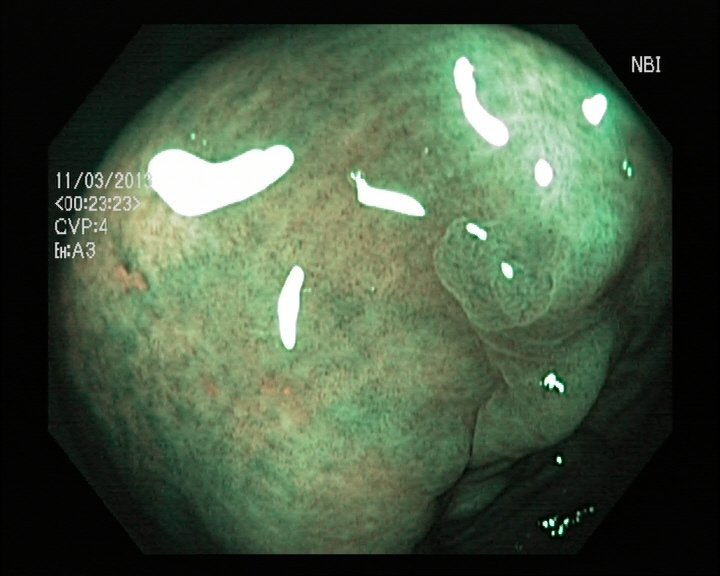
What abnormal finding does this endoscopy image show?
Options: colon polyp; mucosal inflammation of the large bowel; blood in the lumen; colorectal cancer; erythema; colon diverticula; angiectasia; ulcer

colon polyp